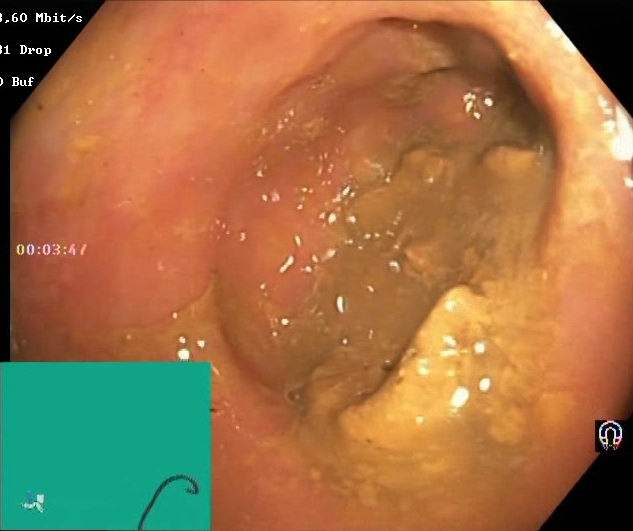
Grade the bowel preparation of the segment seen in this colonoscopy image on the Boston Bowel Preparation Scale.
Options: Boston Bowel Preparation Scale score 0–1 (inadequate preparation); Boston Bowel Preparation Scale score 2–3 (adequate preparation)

Boston Bowel Preparation Scale score 0–1 (inadequate preparation)